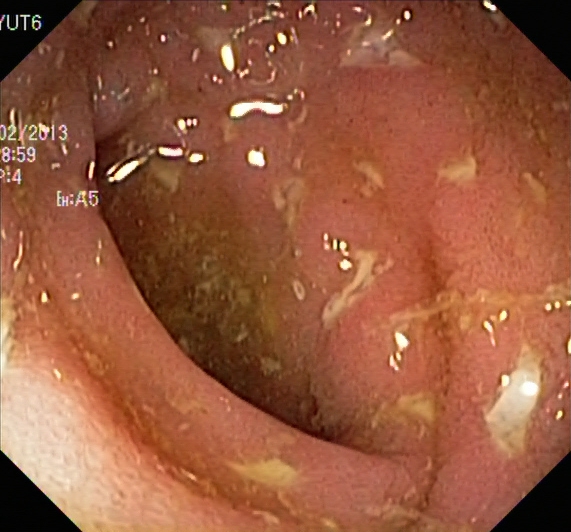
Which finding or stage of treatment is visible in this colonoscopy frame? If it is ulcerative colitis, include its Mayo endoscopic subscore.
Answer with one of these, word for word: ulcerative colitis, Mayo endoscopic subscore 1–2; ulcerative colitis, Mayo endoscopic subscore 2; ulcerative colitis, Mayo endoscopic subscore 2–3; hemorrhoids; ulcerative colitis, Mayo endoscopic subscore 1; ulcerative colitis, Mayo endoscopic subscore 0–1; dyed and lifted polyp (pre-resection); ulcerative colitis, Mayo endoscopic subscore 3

ulcerative colitis, Mayo endoscopic subscore 2